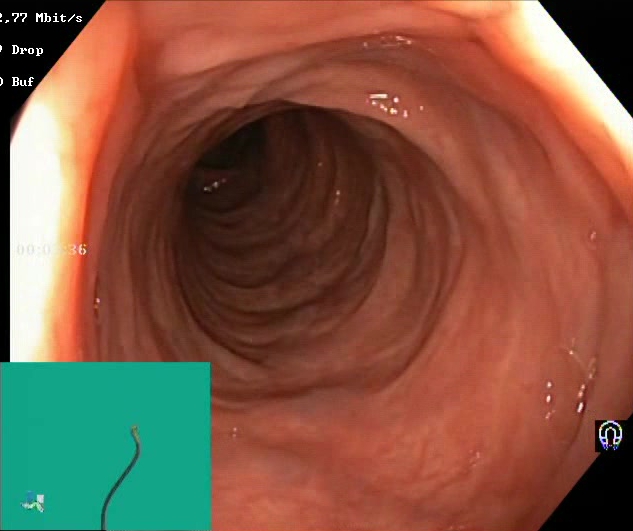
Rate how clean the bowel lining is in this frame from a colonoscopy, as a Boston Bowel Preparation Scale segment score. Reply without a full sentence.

Boston Bowel Preparation Scale score 2–3 (adequate preparation)